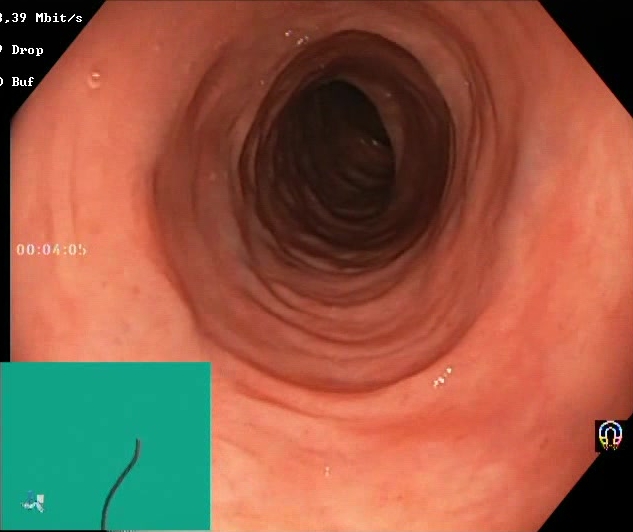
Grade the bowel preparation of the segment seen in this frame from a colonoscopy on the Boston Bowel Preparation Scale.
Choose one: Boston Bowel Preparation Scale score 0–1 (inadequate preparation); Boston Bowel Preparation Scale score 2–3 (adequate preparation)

Boston Bowel Preparation Scale score 2–3 (adequate preparation)